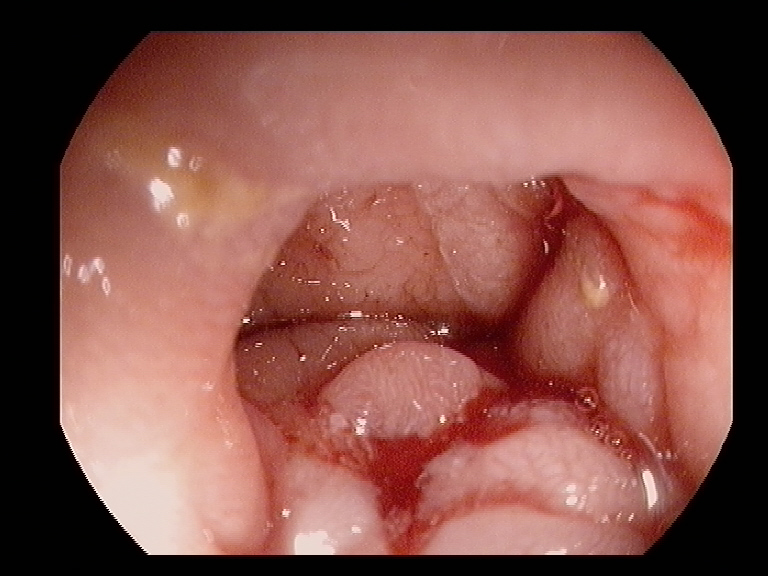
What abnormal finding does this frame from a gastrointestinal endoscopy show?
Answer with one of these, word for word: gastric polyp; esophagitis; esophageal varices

gastric polyp